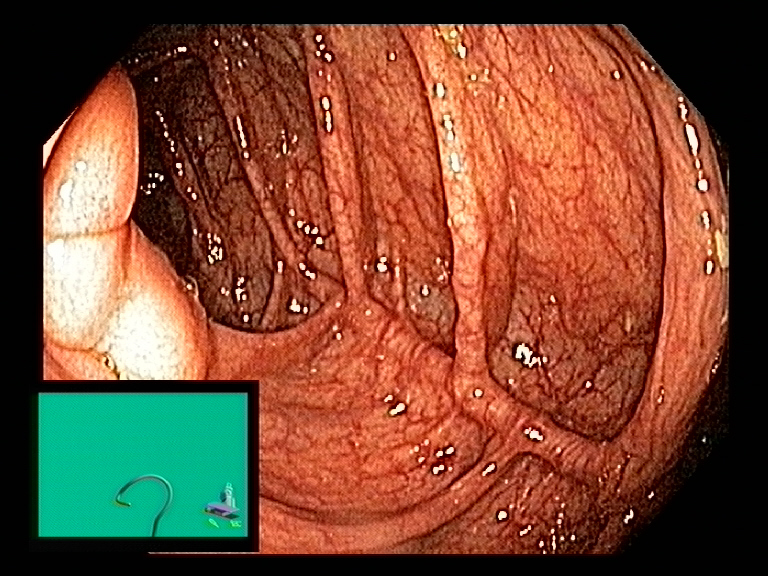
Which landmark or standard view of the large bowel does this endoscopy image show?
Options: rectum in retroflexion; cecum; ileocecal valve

ileocecal valve